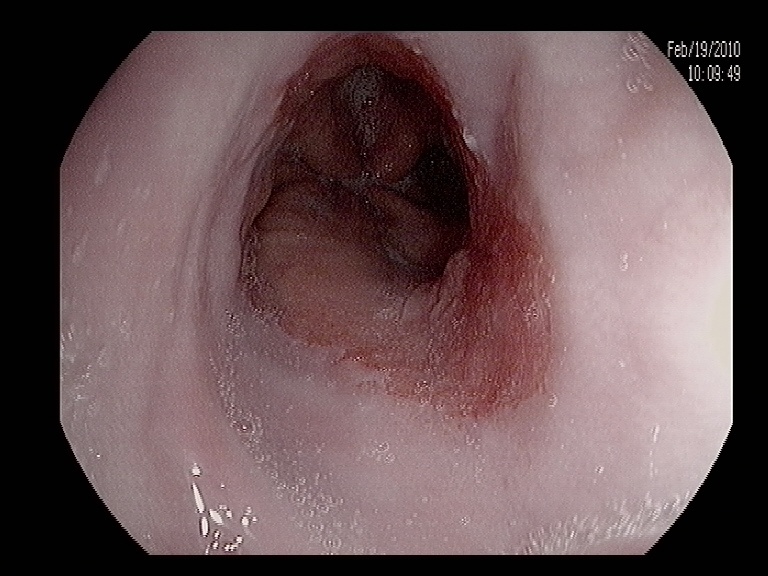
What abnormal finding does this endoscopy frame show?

Barrett's esophagus